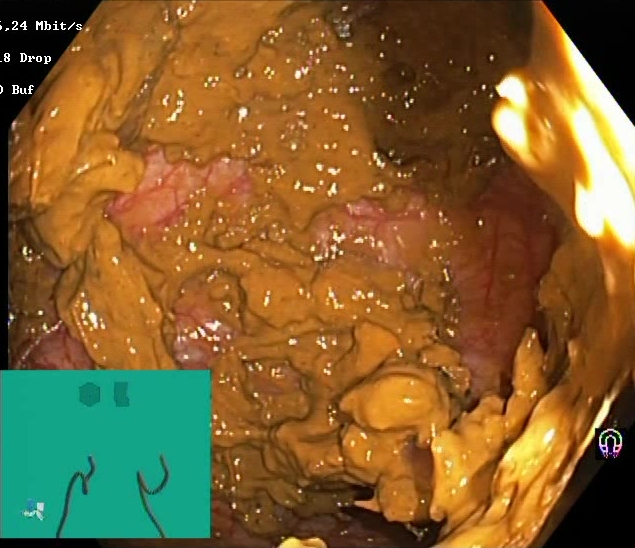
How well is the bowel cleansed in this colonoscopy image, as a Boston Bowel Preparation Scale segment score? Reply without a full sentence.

Boston Bowel Preparation Scale score 0–1 (inadequate preparation)